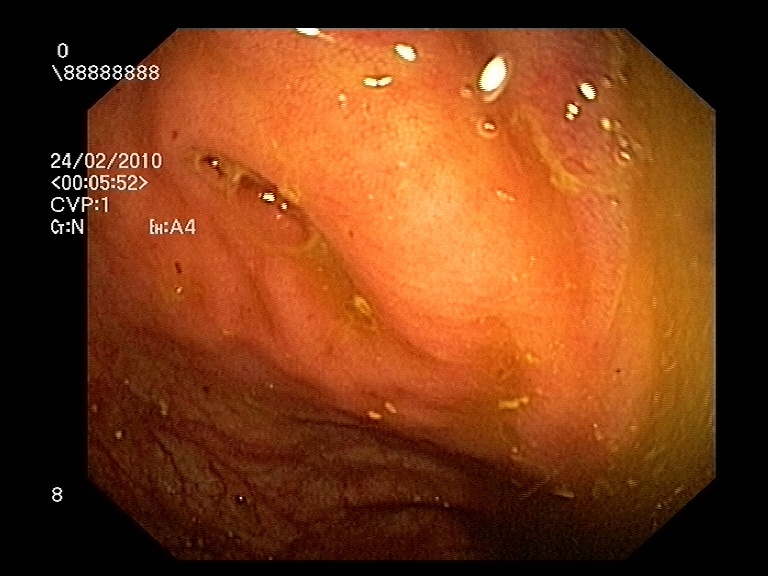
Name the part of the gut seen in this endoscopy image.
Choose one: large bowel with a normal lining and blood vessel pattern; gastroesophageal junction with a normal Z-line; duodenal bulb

large bowel with a normal lining and blood vessel pattern